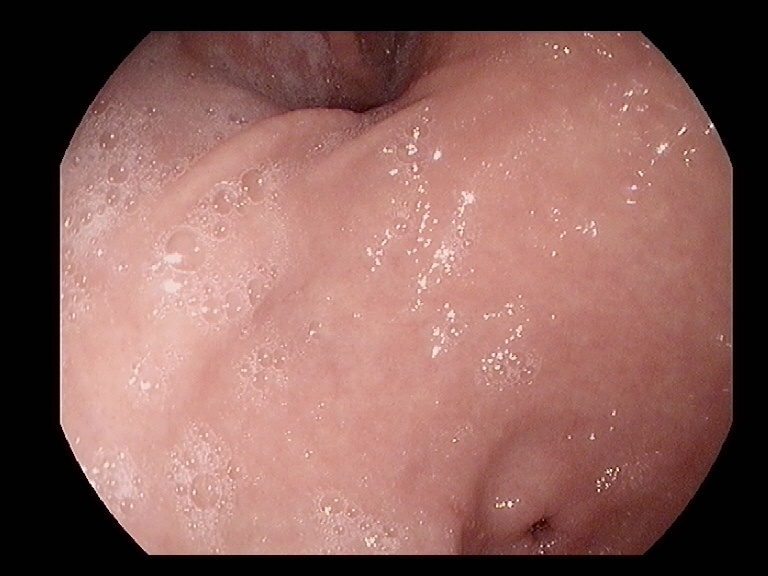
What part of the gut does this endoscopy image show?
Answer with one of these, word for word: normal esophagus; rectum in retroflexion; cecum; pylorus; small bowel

pylorus